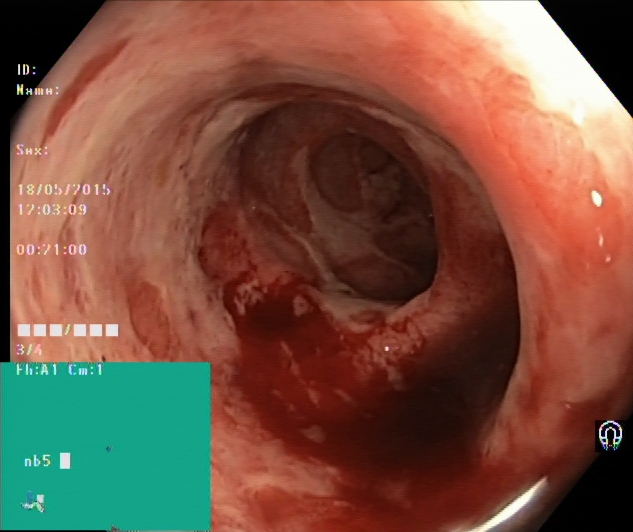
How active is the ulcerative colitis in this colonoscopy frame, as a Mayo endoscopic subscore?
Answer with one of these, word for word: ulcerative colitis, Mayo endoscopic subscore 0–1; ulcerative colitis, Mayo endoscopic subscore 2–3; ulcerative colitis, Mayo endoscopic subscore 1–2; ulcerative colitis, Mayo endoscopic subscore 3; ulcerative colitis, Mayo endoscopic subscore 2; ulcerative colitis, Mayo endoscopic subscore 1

ulcerative colitis, Mayo endoscopic subscore 2